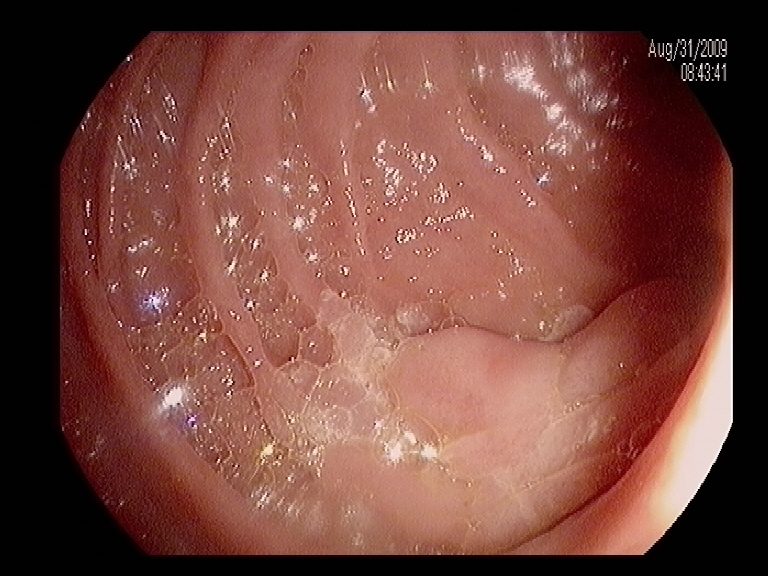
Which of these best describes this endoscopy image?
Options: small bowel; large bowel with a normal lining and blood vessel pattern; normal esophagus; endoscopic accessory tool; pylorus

small bowel